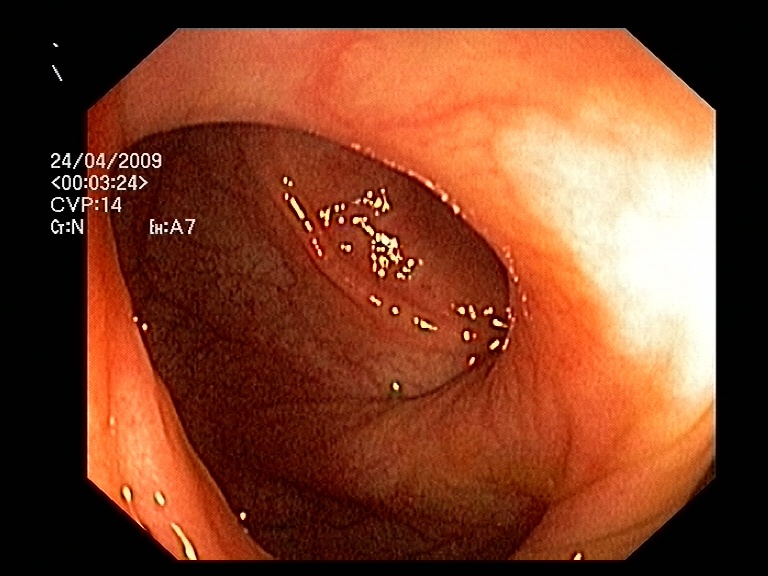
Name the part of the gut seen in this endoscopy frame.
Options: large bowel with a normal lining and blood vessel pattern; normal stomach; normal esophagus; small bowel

large bowel with a normal lining and blood vessel pattern